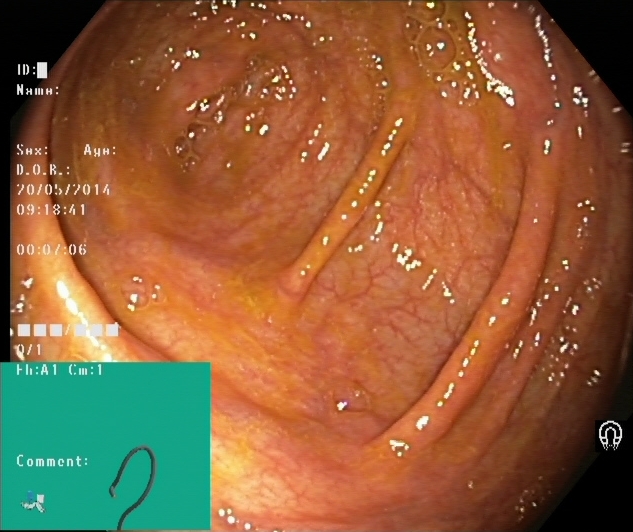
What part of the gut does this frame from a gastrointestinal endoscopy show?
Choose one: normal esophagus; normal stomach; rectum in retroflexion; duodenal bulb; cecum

cecum